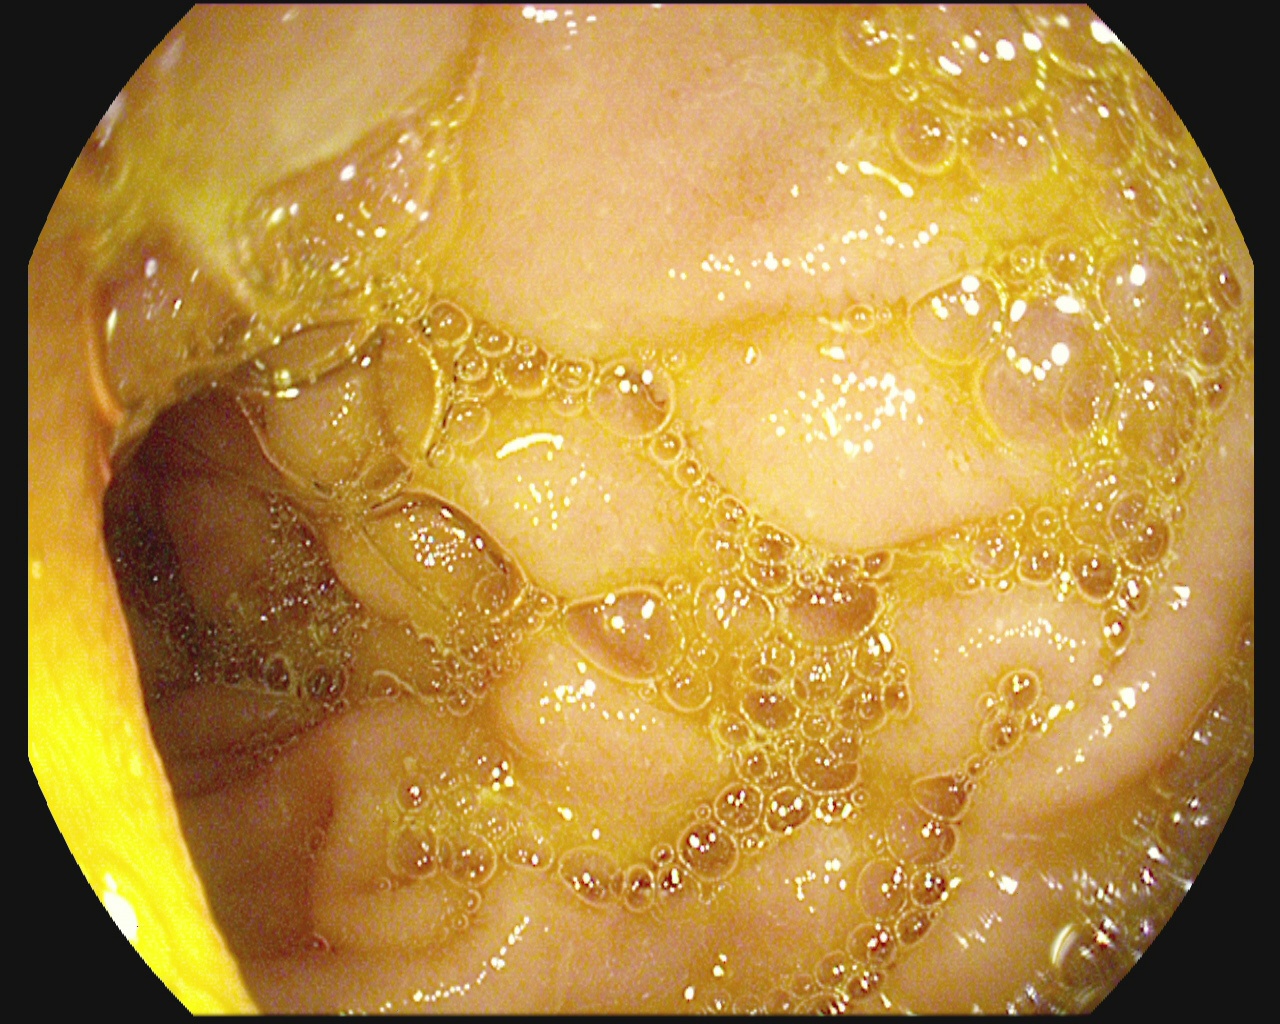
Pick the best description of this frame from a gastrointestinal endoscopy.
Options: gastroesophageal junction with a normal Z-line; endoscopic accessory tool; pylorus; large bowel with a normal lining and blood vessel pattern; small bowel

small bowel